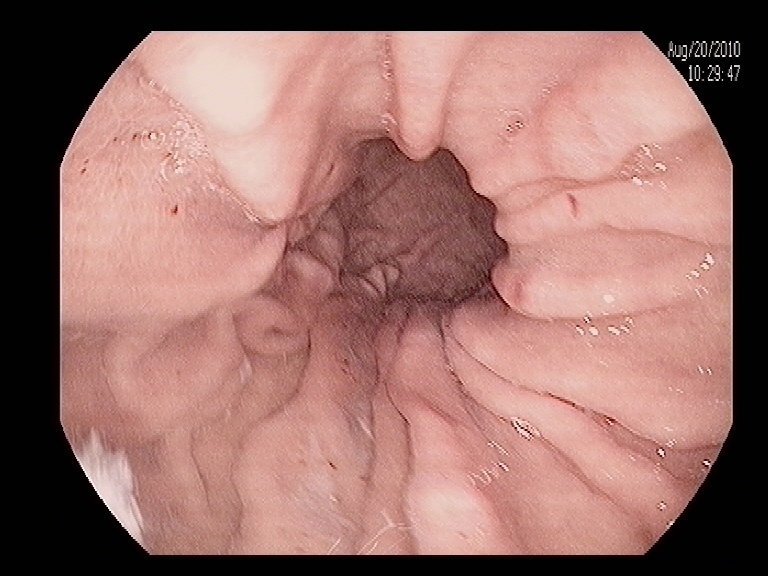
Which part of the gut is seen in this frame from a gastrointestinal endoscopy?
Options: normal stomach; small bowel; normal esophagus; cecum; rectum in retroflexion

normal stomach